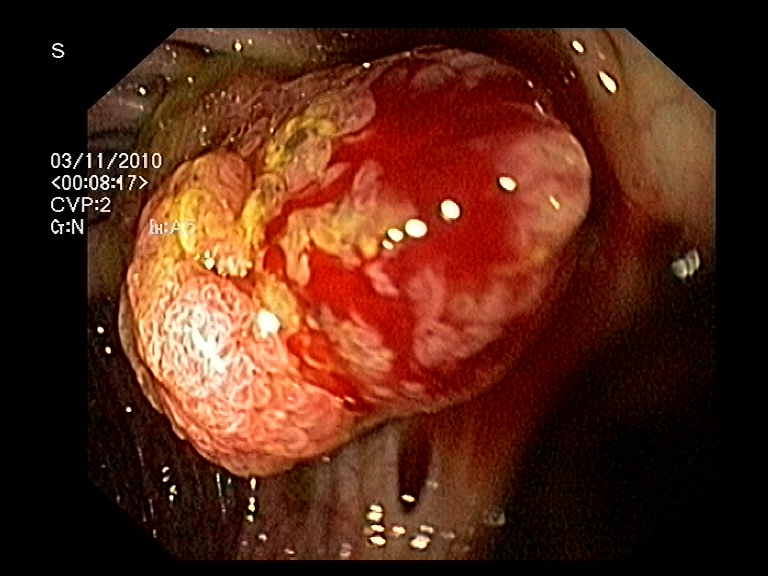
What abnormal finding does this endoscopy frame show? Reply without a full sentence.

colon polyp